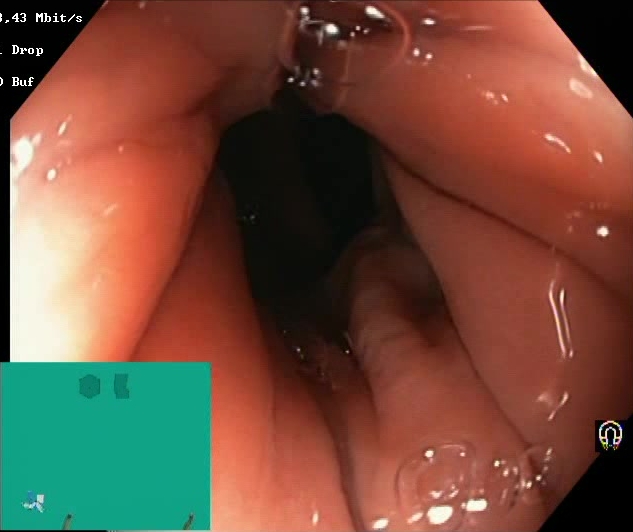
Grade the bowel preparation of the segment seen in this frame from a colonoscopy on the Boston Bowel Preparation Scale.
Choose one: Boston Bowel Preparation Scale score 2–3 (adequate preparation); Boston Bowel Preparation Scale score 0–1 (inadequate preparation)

Boston Bowel Preparation Scale score 2–3 (adequate preparation)